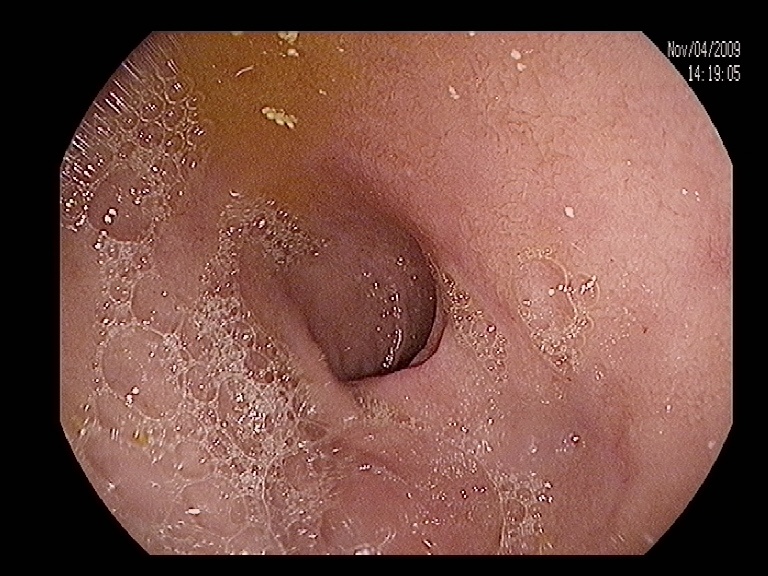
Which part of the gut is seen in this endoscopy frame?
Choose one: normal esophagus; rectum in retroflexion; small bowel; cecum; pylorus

small bowel